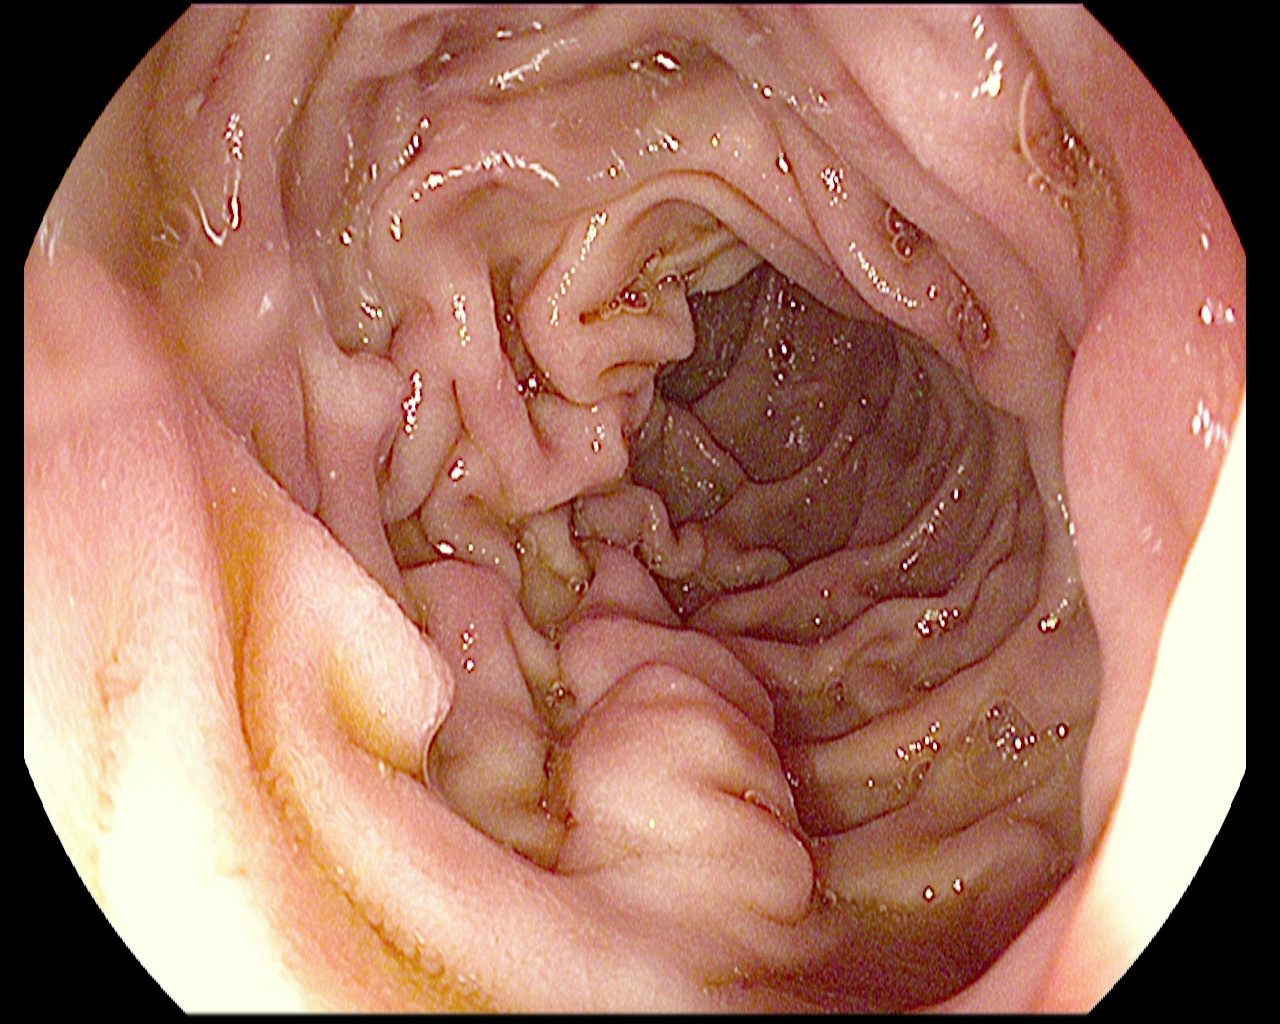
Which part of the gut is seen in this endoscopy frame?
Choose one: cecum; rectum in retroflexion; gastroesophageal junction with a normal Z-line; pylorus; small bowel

small bowel